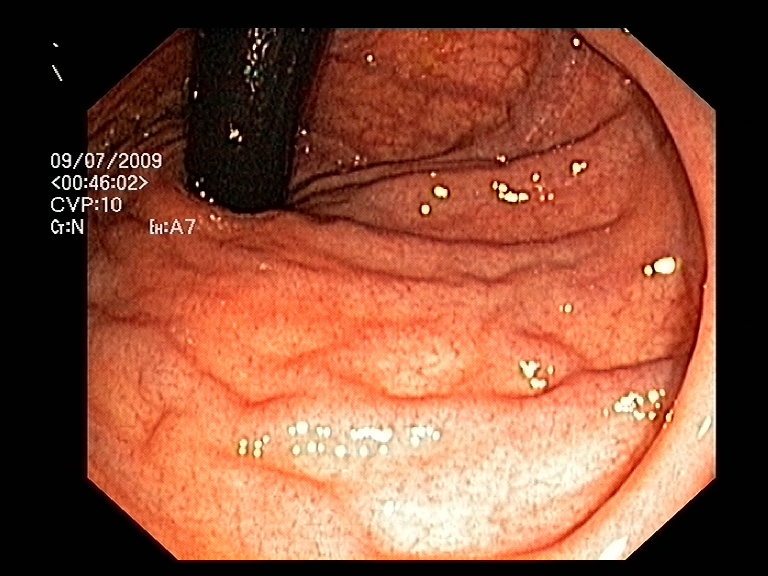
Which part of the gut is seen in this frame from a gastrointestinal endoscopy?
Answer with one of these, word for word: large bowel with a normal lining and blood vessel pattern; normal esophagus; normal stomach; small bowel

normal stomach